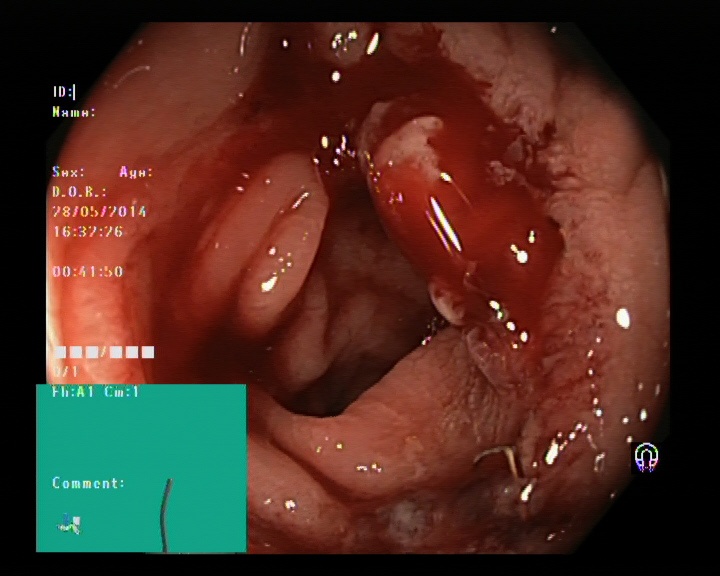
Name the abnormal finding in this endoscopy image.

colorectal cancer